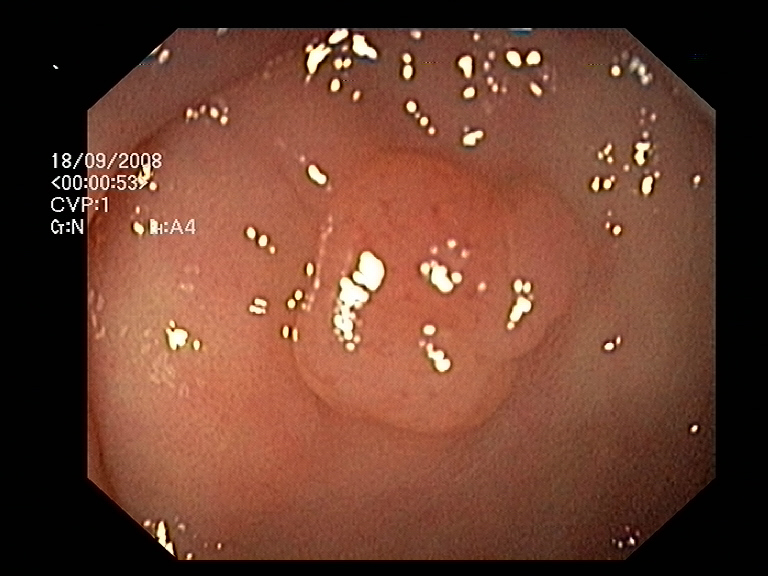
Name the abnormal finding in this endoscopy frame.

colon polyp